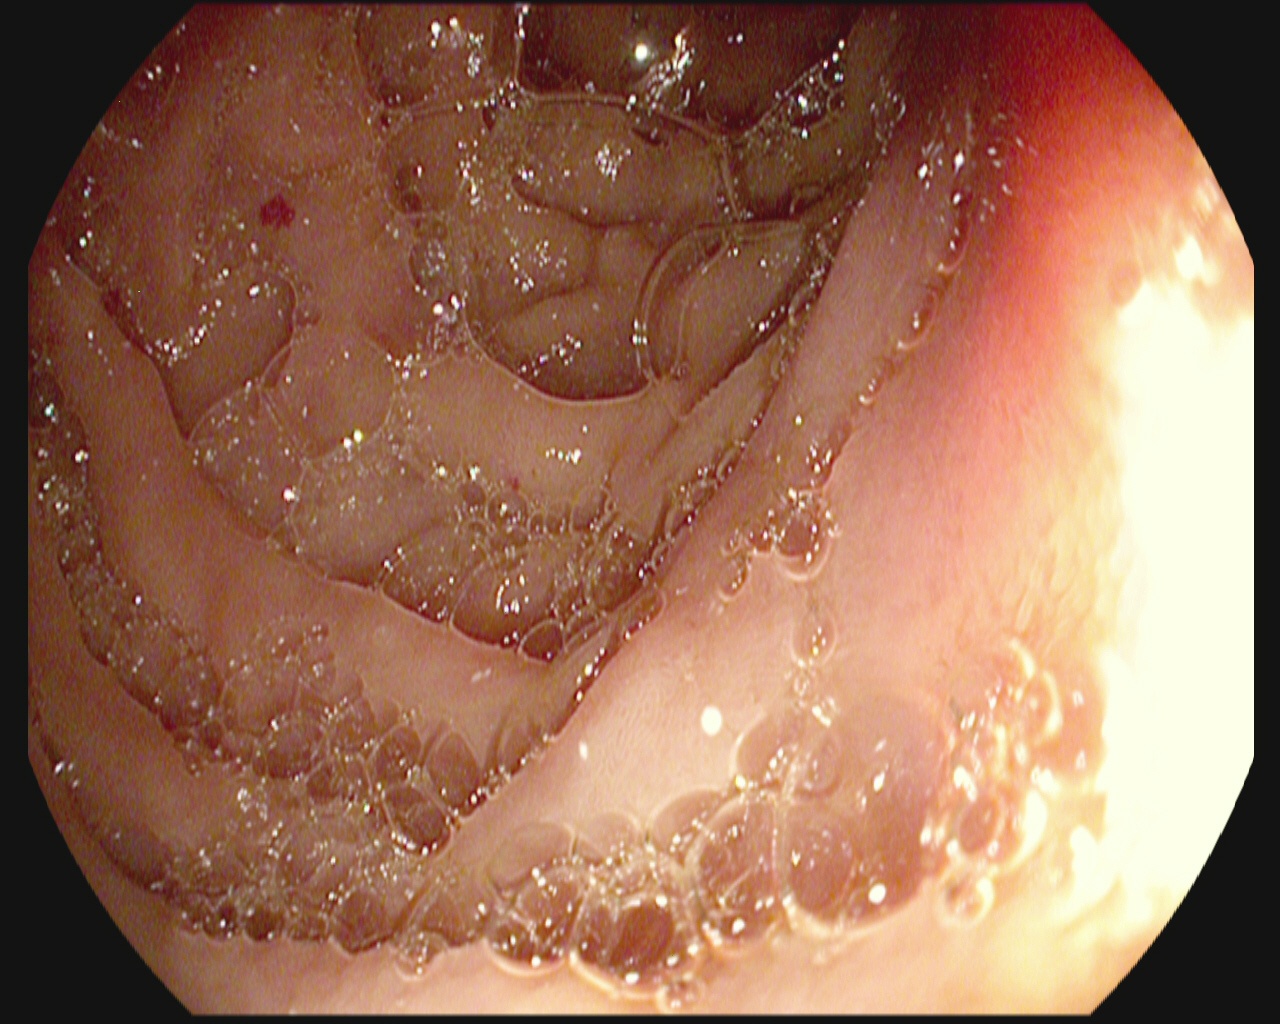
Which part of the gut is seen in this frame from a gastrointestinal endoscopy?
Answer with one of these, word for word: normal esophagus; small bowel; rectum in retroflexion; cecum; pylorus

small bowel